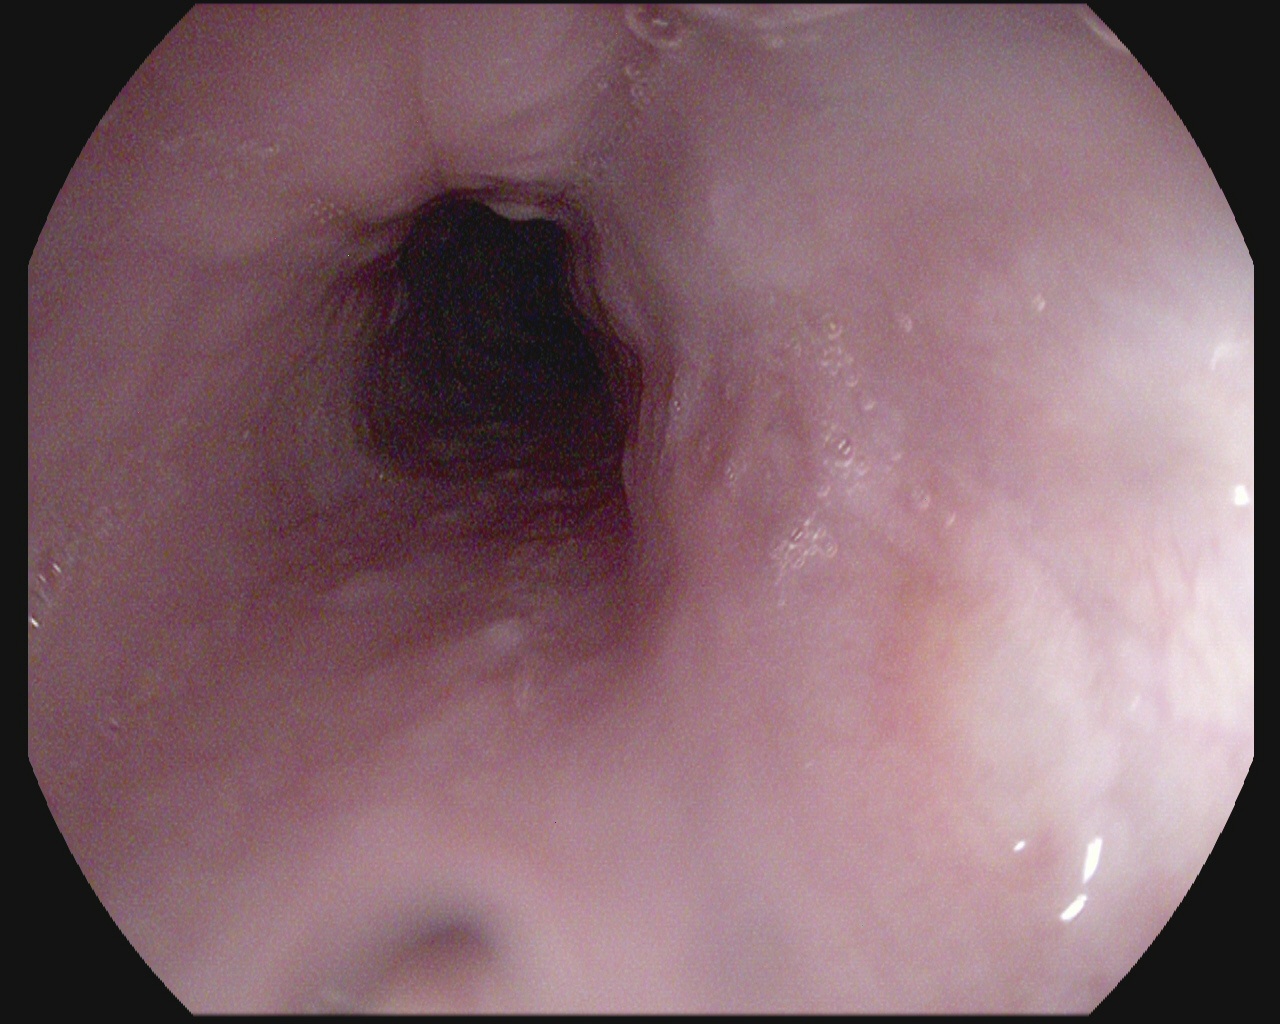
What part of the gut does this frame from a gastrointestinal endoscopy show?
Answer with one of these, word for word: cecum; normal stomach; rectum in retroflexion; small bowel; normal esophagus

normal esophagus